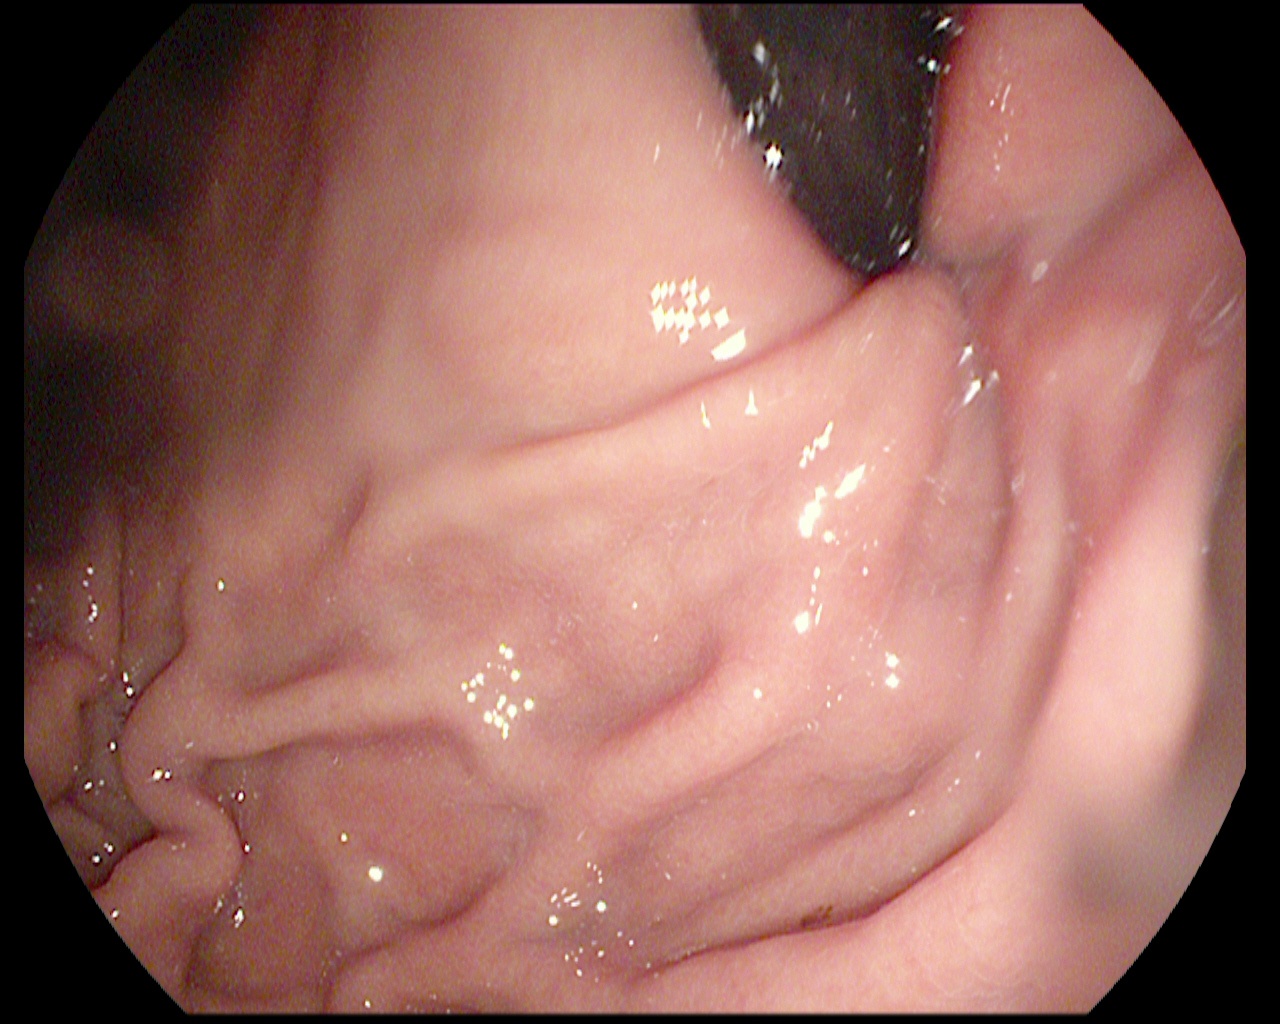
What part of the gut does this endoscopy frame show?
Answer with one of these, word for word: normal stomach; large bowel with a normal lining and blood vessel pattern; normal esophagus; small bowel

normal stomach